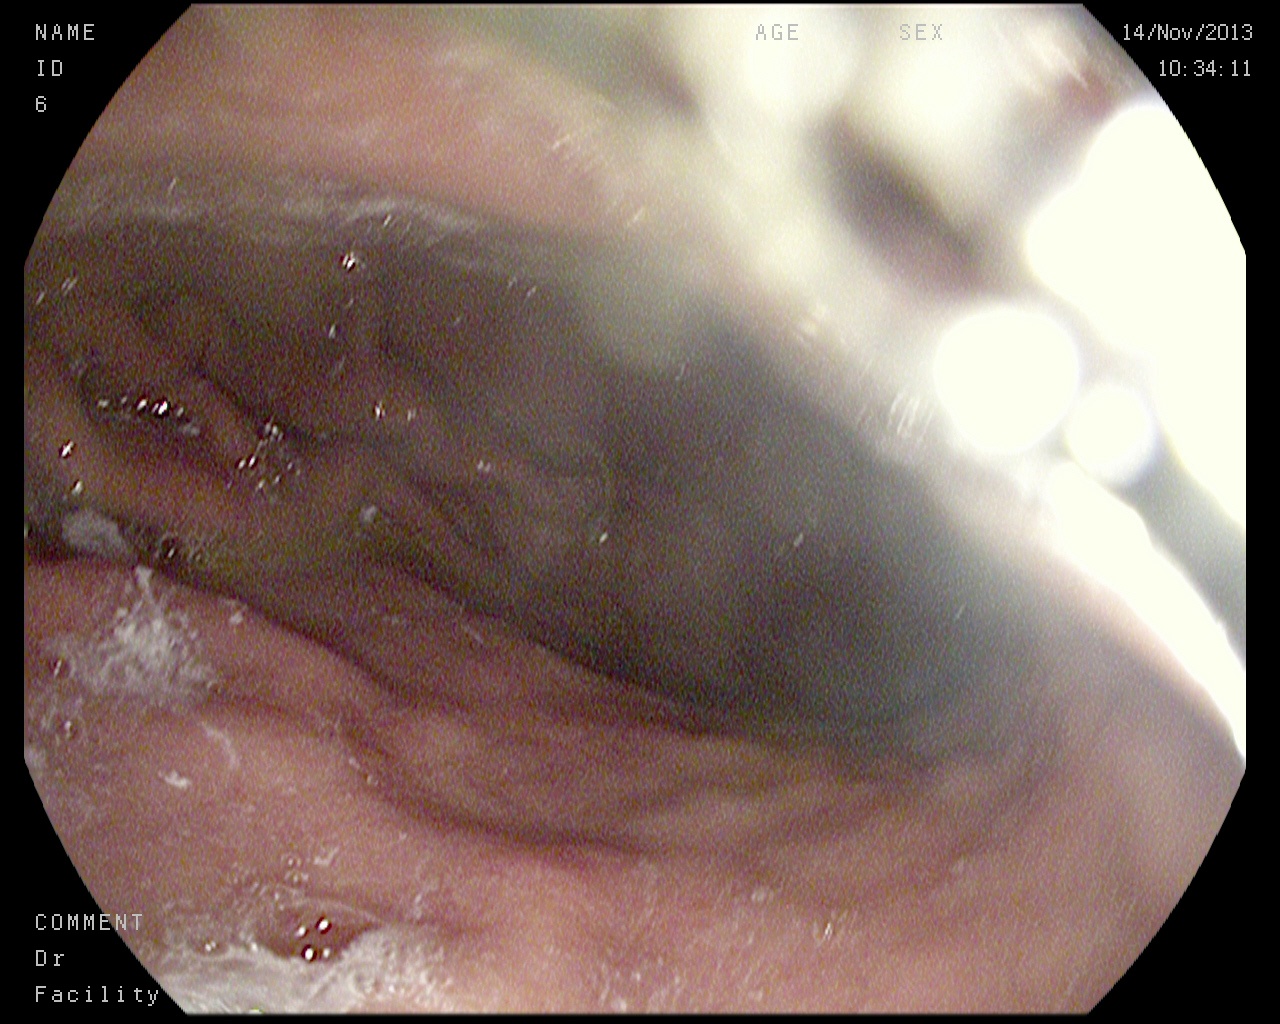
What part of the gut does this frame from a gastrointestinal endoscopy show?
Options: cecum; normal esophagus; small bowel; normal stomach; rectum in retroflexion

normal stomach